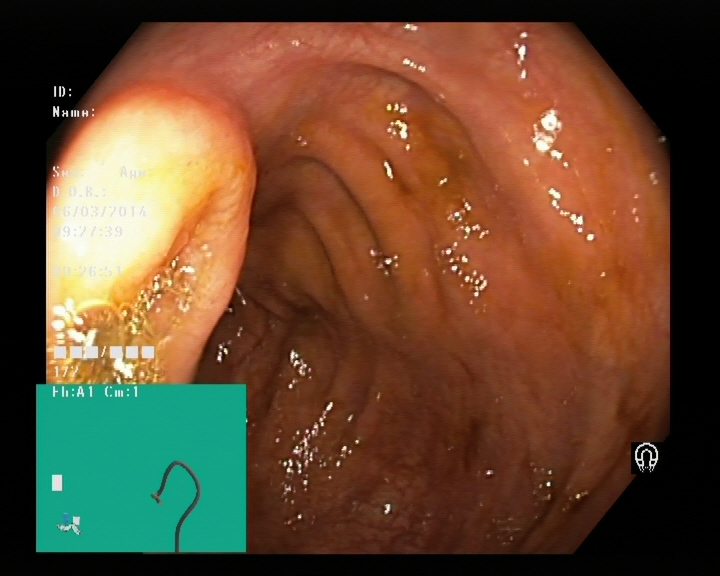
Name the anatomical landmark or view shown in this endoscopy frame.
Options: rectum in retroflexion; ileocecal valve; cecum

ileocecal valve